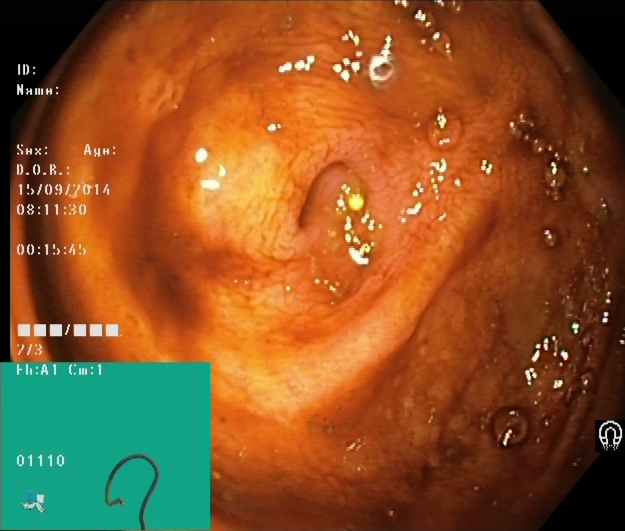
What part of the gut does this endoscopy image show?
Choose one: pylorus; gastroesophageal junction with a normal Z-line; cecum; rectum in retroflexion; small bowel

cecum